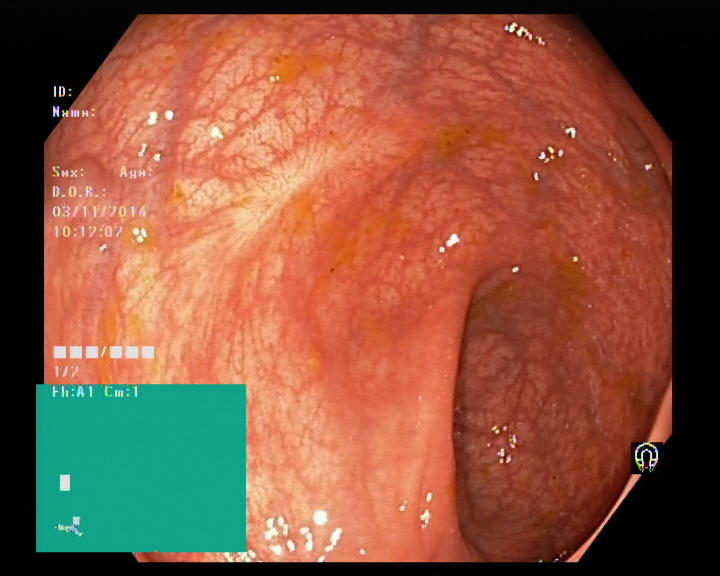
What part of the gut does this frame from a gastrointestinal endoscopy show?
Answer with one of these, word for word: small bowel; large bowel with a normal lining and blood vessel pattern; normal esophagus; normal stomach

large bowel with a normal lining and blood vessel pattern